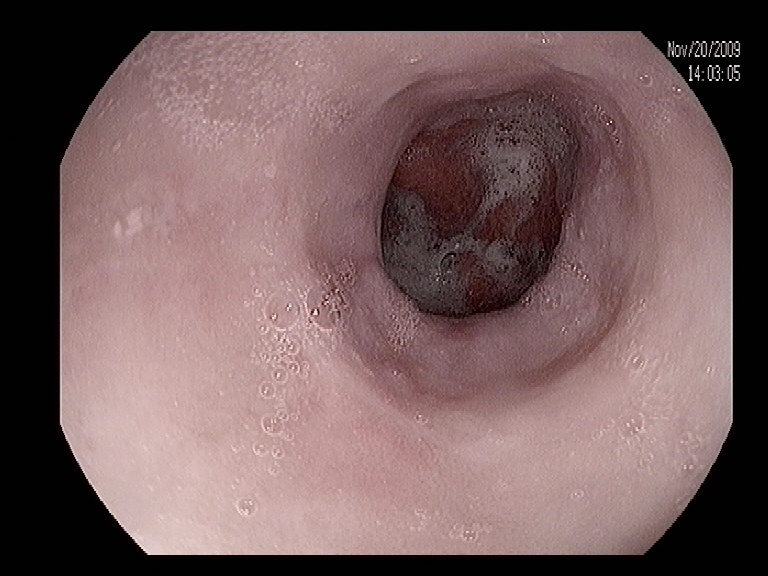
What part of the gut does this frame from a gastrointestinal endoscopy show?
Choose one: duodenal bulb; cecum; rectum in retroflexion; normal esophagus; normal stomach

normal esophagus